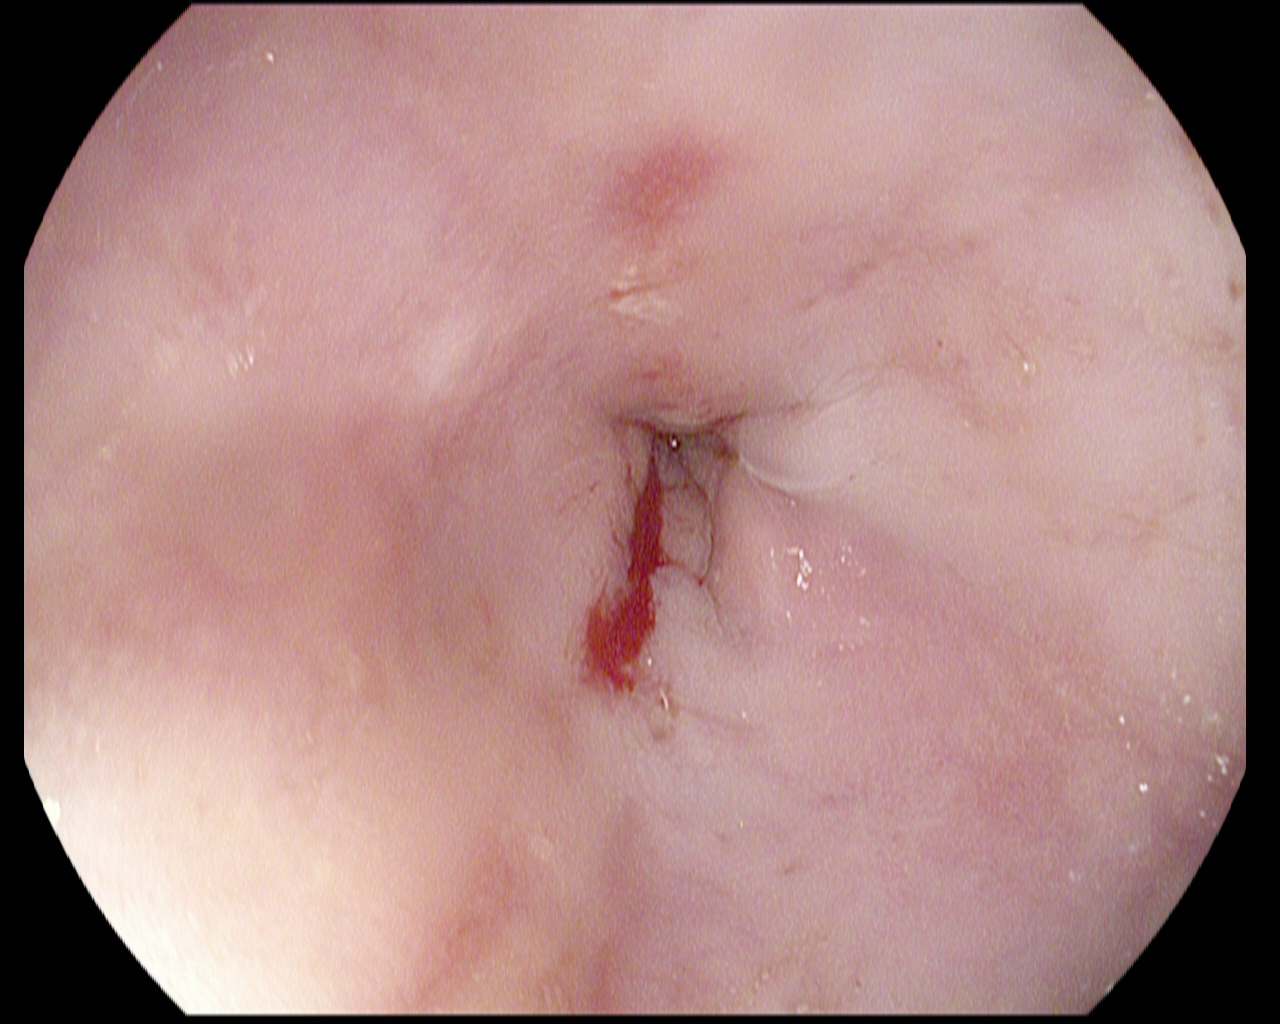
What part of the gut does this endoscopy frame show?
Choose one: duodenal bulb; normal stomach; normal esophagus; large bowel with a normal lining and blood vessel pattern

normal esophagus